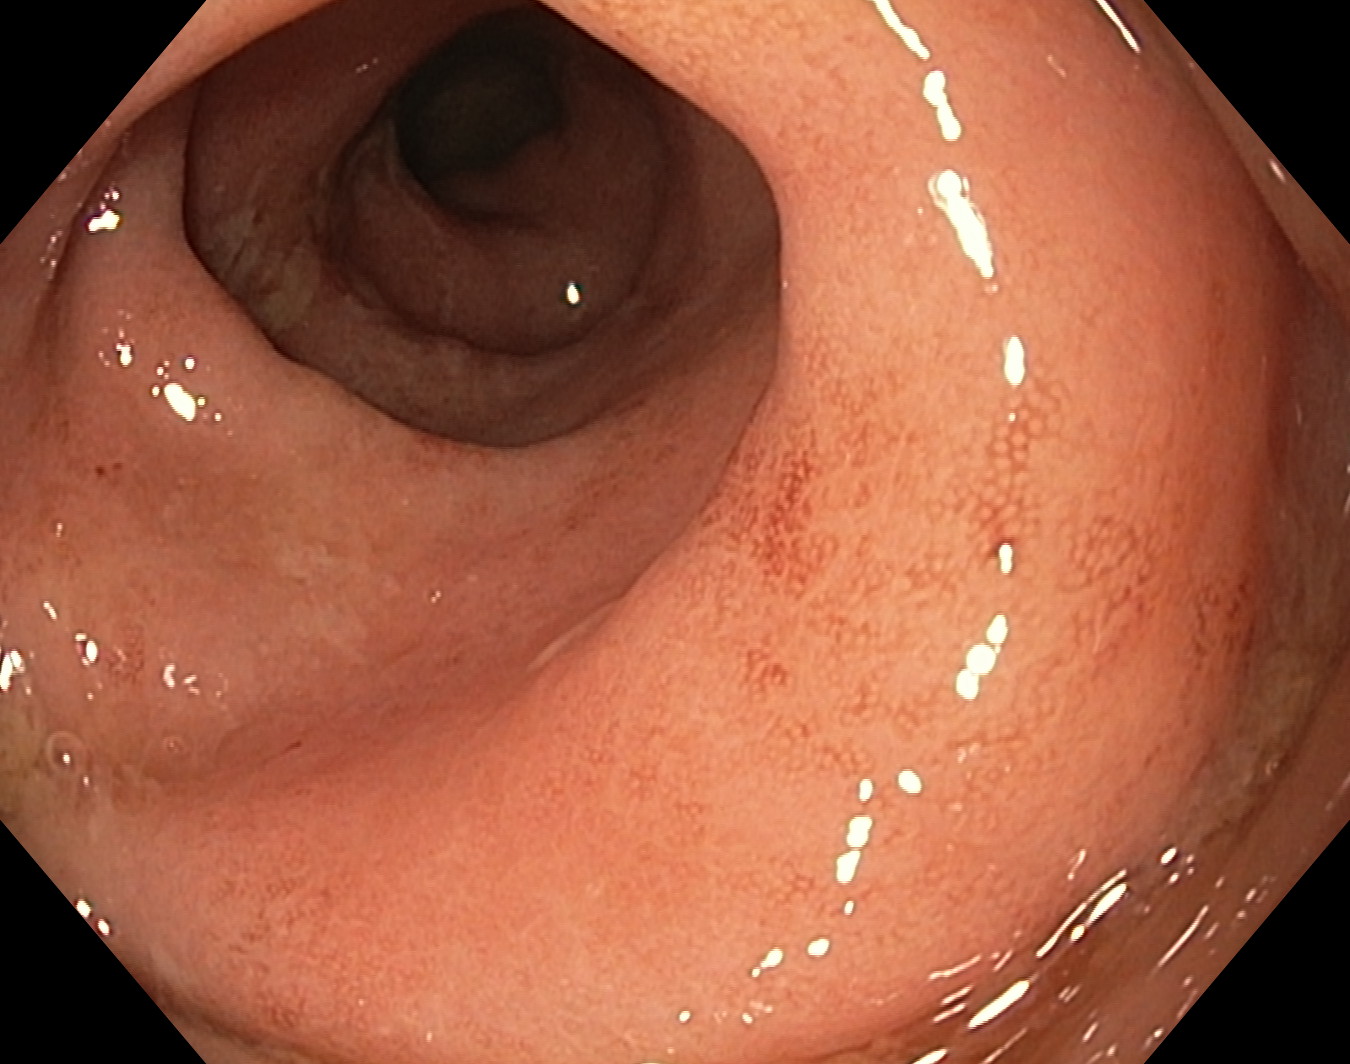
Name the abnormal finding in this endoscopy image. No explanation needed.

erythema